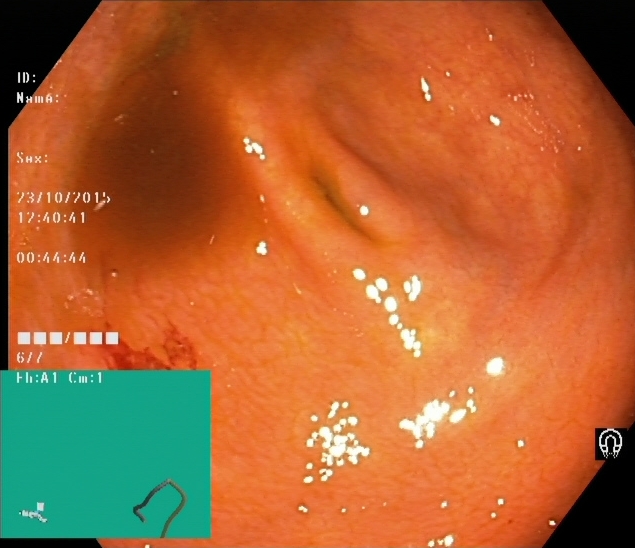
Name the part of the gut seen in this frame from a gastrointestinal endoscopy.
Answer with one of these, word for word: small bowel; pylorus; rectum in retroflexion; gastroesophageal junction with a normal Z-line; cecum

cecum